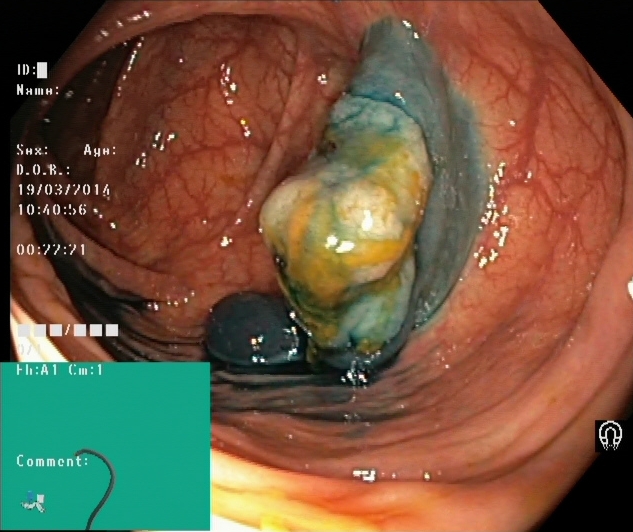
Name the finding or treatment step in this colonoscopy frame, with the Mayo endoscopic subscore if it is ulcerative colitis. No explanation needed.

dyed and lifted polyp (pre-resection)